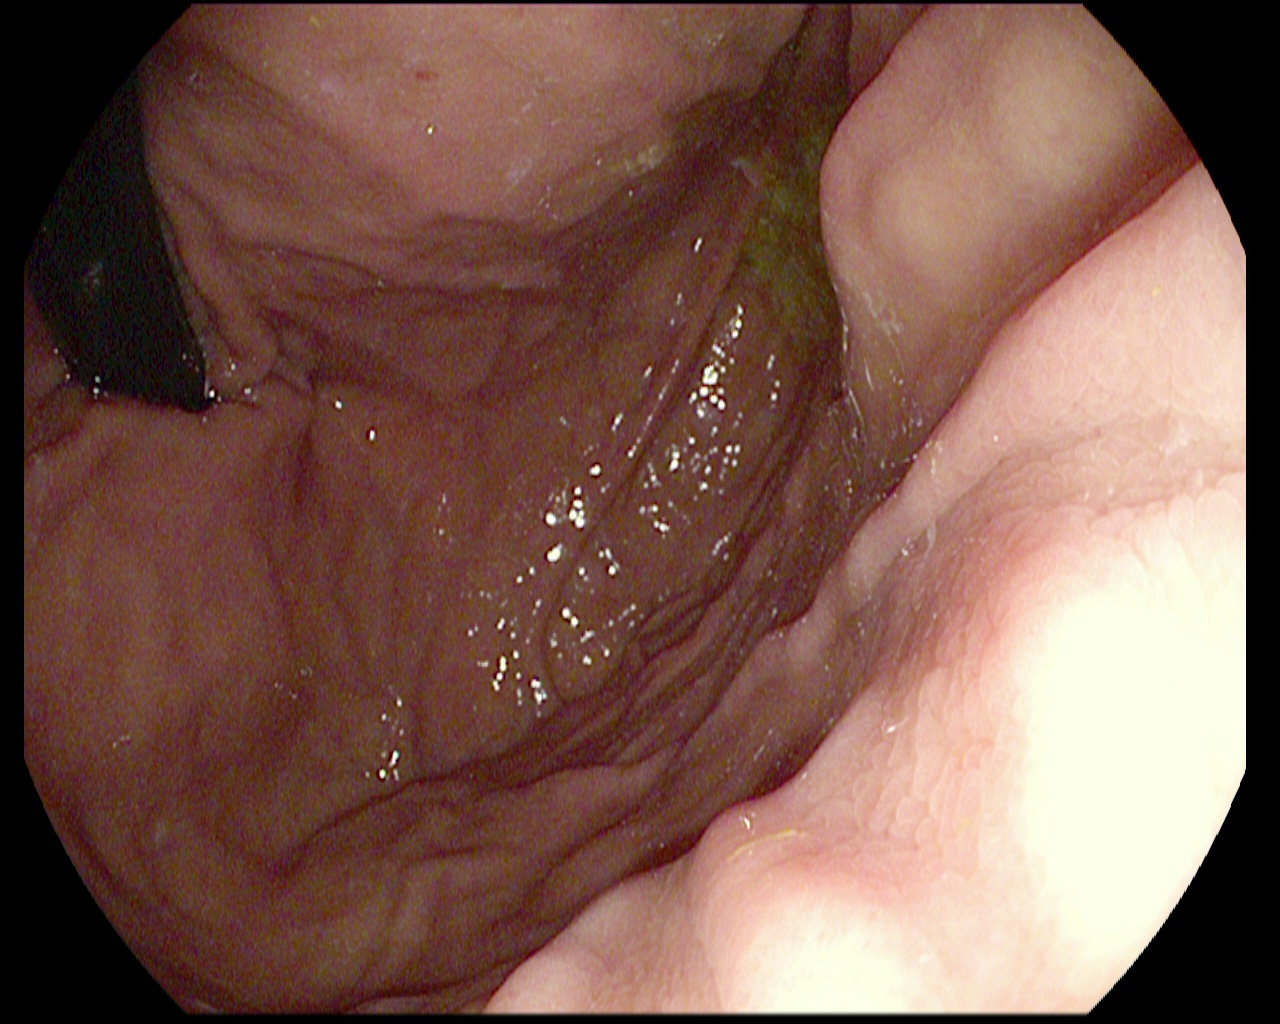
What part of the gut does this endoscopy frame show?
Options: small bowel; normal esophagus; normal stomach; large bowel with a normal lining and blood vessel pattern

normal stomach